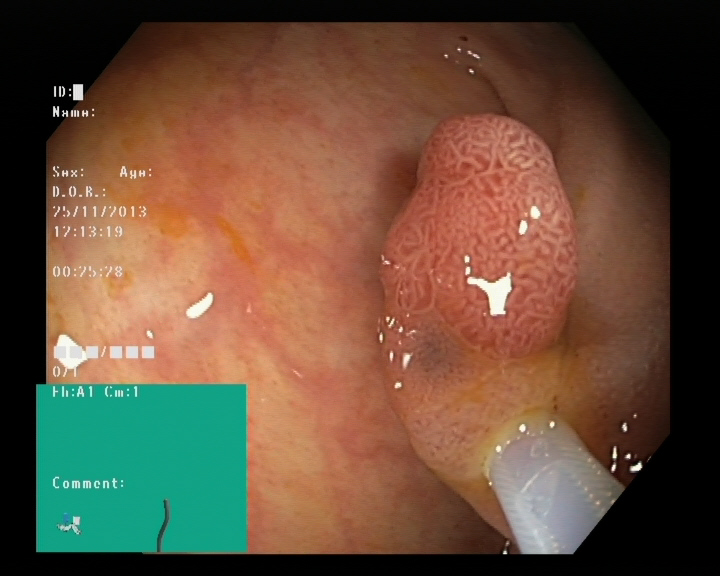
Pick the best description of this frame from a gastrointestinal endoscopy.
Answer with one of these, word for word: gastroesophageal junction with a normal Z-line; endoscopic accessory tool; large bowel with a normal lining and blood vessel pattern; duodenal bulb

endoscopic accessory tool